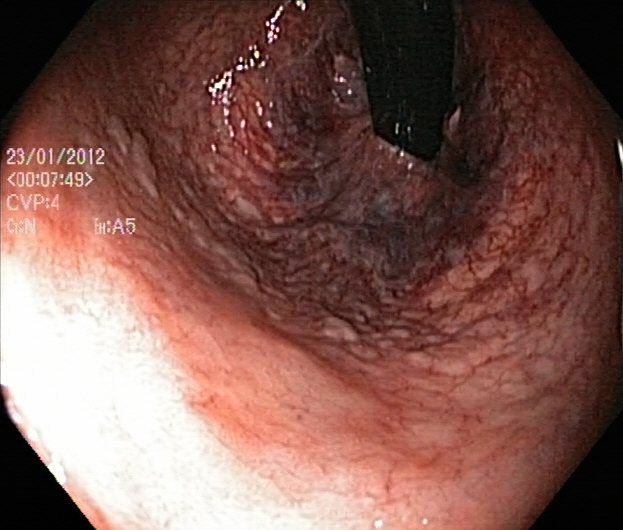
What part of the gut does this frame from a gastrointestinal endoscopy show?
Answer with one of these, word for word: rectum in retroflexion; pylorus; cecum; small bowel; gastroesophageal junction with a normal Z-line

rectum in retroflexion